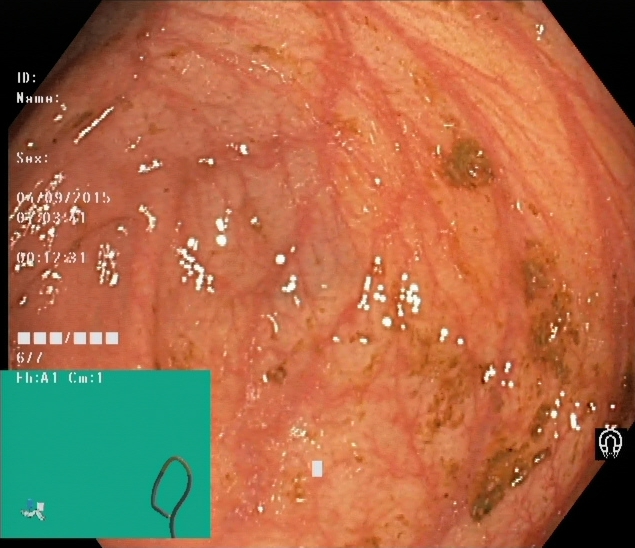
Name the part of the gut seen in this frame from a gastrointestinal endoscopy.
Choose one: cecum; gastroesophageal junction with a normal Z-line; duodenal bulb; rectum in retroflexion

cecum